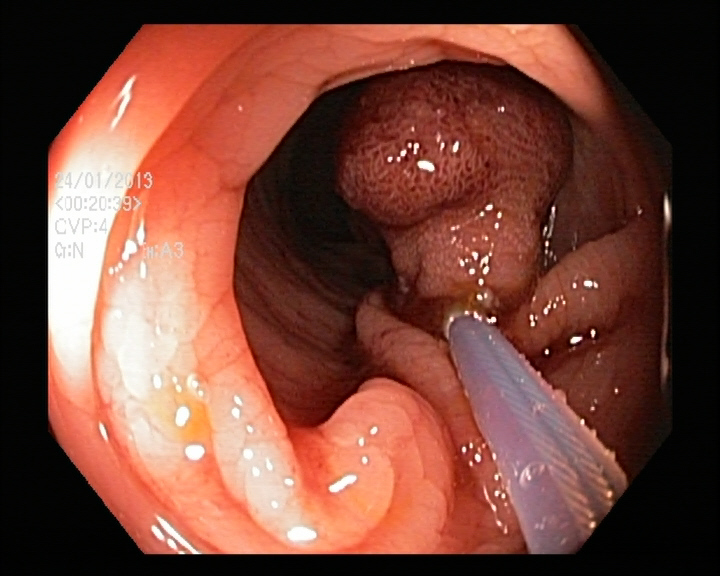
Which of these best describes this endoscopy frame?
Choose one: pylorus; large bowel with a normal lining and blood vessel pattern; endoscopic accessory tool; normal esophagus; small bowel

endoscopic accessory tool